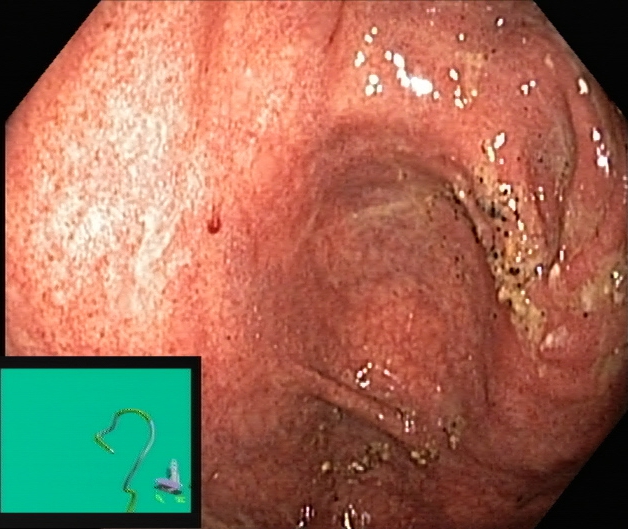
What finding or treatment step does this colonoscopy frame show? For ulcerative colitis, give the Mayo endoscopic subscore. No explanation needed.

ulcerative colitis, Mayo endoscopic subscore 1